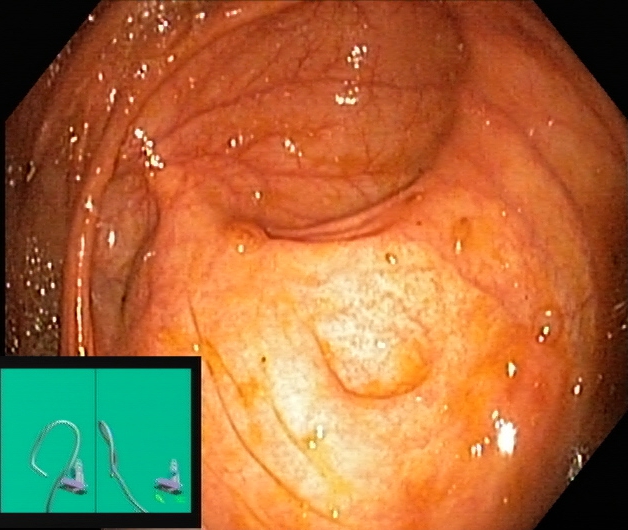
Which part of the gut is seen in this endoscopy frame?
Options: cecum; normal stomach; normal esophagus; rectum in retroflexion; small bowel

cecum